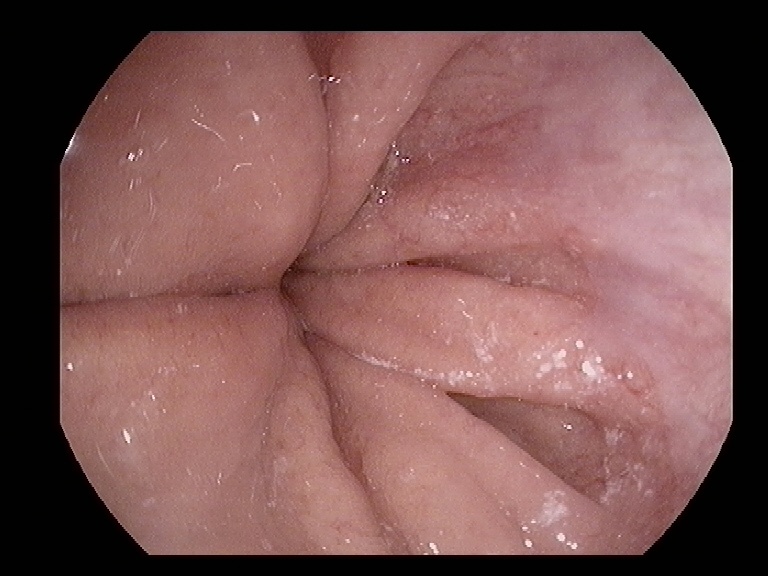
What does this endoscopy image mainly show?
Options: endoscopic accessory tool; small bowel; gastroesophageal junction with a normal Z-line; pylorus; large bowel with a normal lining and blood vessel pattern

gastroesophageal junction with a normal Z-line